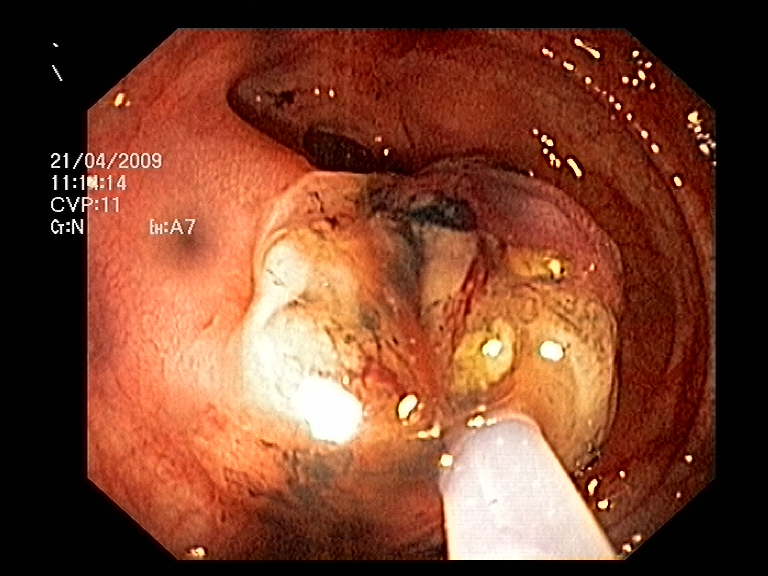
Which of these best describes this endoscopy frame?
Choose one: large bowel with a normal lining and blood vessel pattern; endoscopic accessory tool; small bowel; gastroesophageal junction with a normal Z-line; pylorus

endoscopic accessory tool